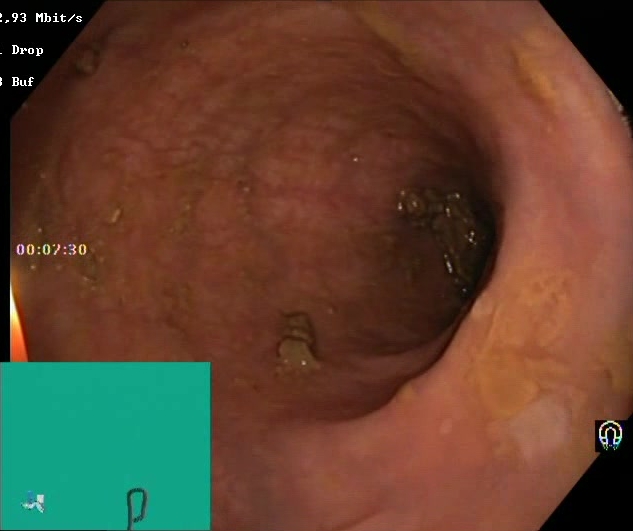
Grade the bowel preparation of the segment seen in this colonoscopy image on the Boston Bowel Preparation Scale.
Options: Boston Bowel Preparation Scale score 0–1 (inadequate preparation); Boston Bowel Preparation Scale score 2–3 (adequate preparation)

Boston Bowel Preparation Scale score 2–3 (adequate preparation)